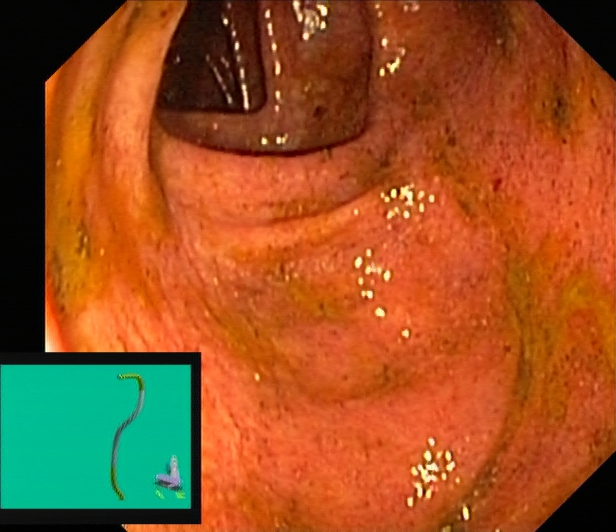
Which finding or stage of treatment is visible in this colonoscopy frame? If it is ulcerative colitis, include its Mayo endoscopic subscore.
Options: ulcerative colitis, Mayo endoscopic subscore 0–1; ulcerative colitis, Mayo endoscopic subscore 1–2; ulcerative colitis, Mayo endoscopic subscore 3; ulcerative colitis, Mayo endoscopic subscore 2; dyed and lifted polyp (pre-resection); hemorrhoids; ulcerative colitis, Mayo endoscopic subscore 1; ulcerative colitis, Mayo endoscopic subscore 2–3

ulcerative colitis, Mayo endoscopic subscore 1